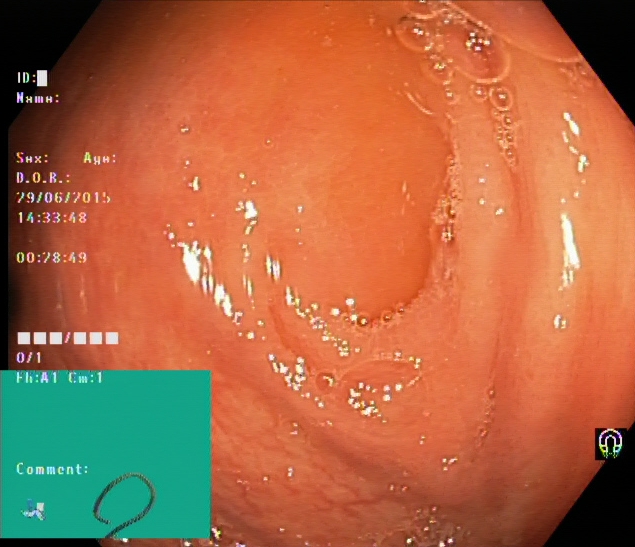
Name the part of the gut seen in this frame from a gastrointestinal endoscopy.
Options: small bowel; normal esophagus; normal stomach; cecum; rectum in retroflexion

cecum